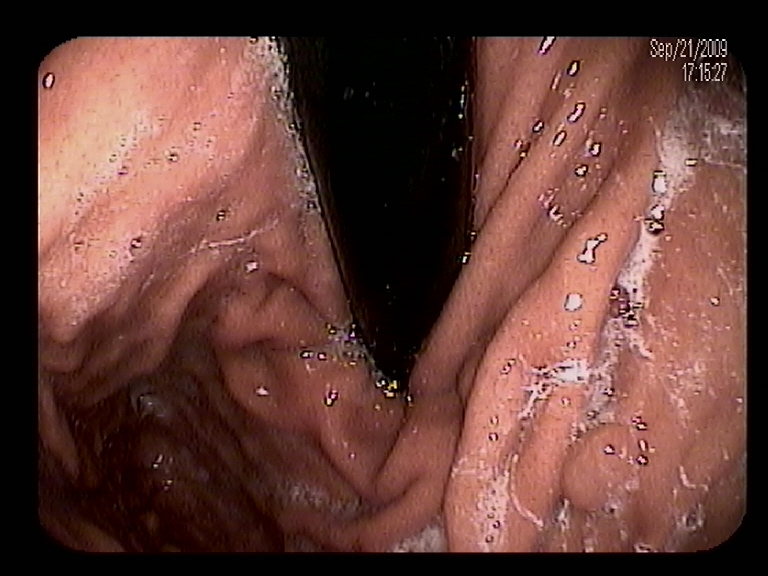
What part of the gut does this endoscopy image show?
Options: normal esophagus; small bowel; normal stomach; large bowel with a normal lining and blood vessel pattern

normal stomach